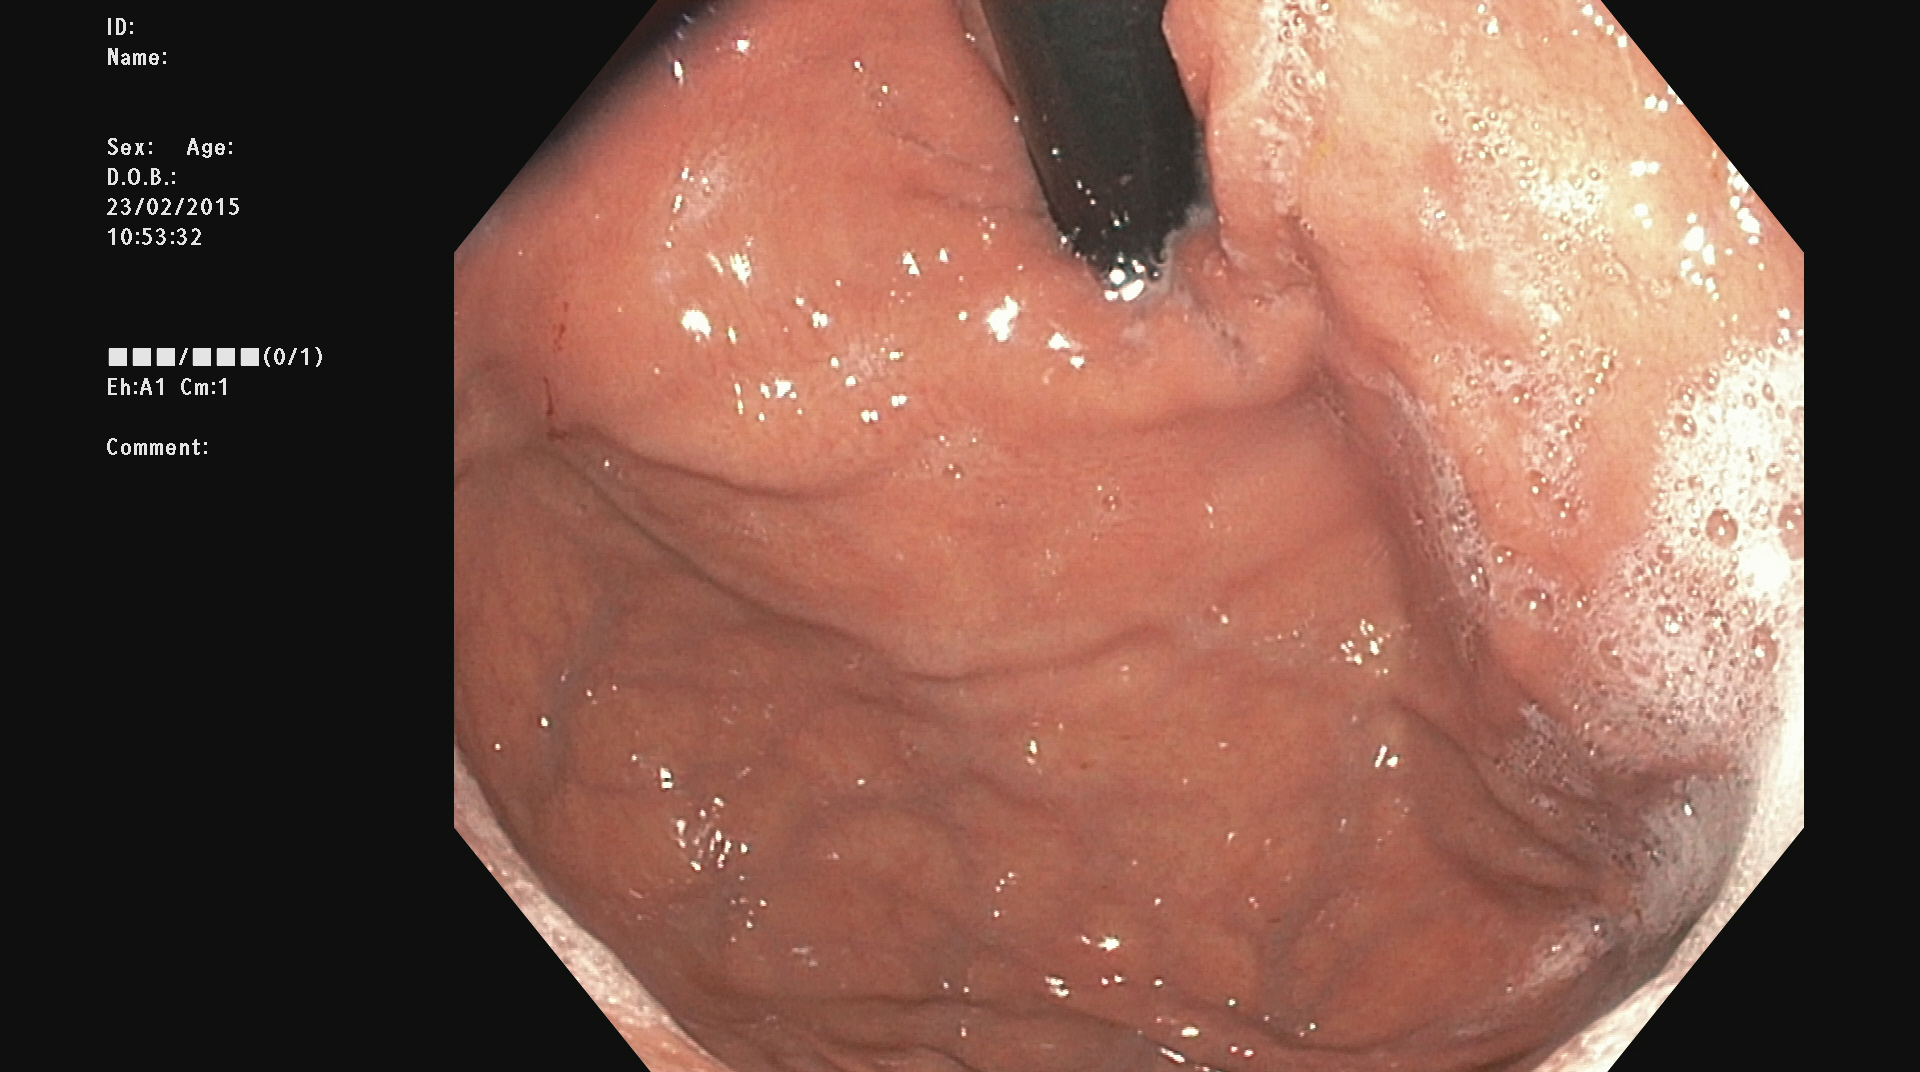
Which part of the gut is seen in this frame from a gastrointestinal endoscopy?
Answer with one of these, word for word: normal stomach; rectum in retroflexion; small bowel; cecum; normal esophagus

normal stomach